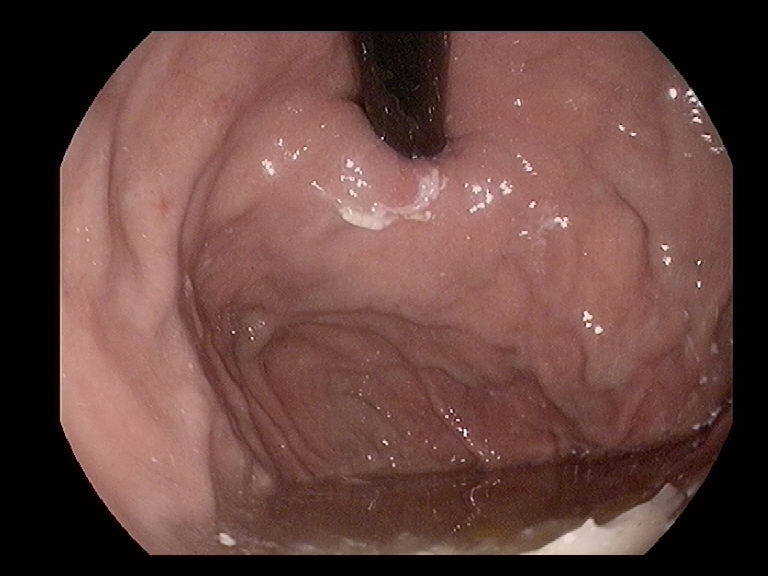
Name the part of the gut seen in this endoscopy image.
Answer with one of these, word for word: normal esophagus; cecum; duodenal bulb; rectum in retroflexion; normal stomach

normal stomach